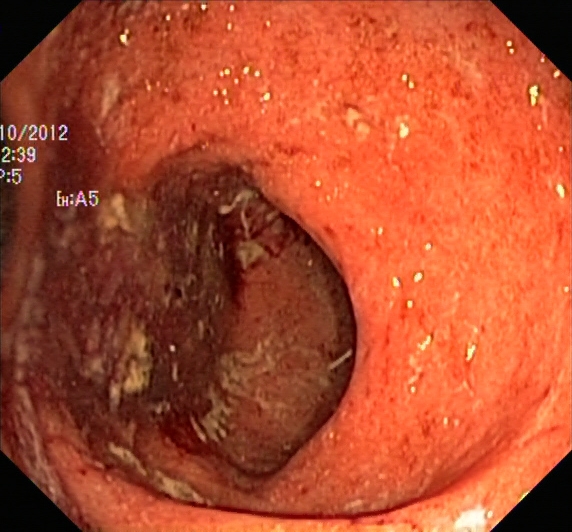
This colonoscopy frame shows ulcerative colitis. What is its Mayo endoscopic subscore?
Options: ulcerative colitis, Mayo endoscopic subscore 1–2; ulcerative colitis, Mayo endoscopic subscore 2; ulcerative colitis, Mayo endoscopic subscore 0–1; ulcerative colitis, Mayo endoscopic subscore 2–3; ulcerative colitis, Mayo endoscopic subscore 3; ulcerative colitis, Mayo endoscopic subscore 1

ulcerative colitis, Mayo endoscopic subscore 3